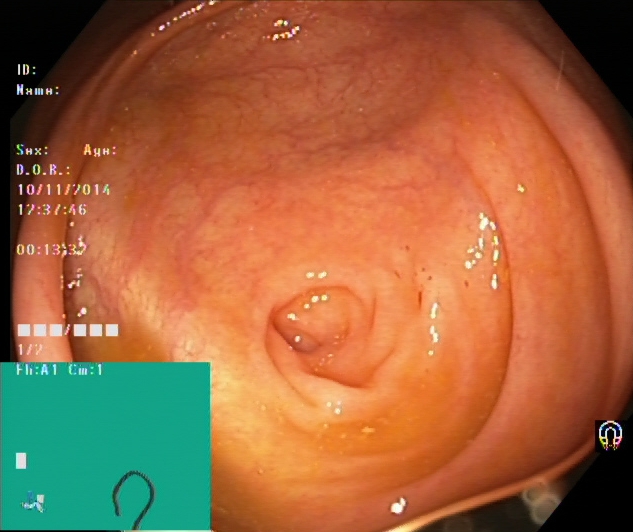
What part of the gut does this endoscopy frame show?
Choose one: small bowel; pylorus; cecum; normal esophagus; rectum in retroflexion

cecum